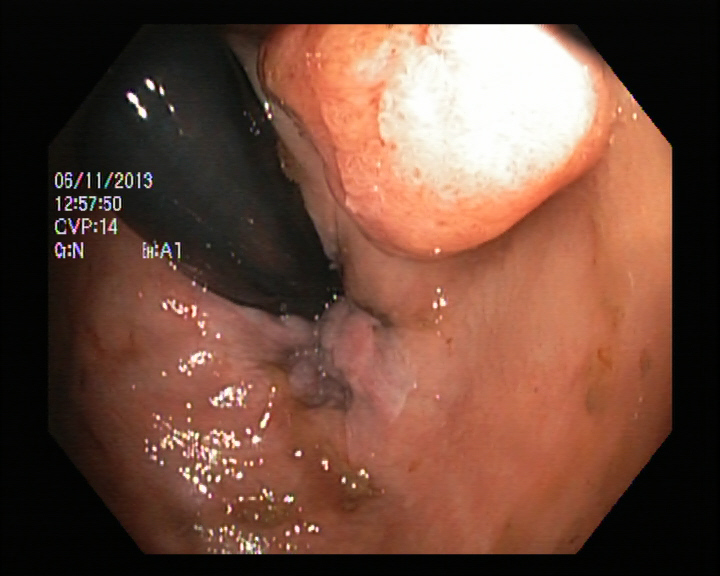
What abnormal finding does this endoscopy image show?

gastric polyp